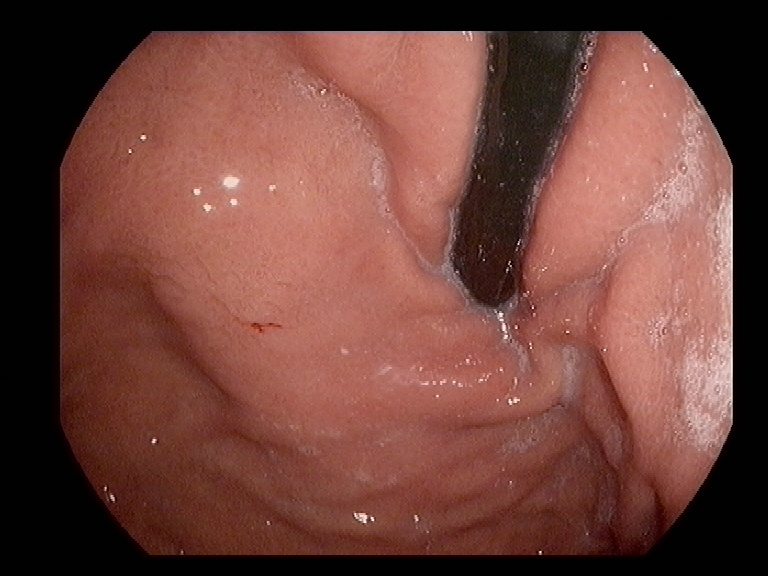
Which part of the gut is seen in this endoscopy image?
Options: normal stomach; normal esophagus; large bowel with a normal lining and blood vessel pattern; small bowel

normal stomach